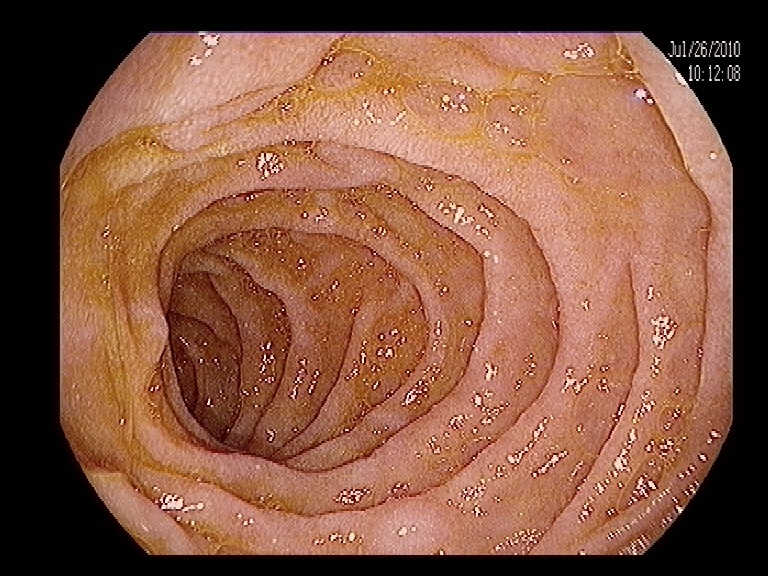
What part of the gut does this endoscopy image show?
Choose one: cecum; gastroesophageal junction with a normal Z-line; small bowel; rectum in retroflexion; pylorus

small bowel